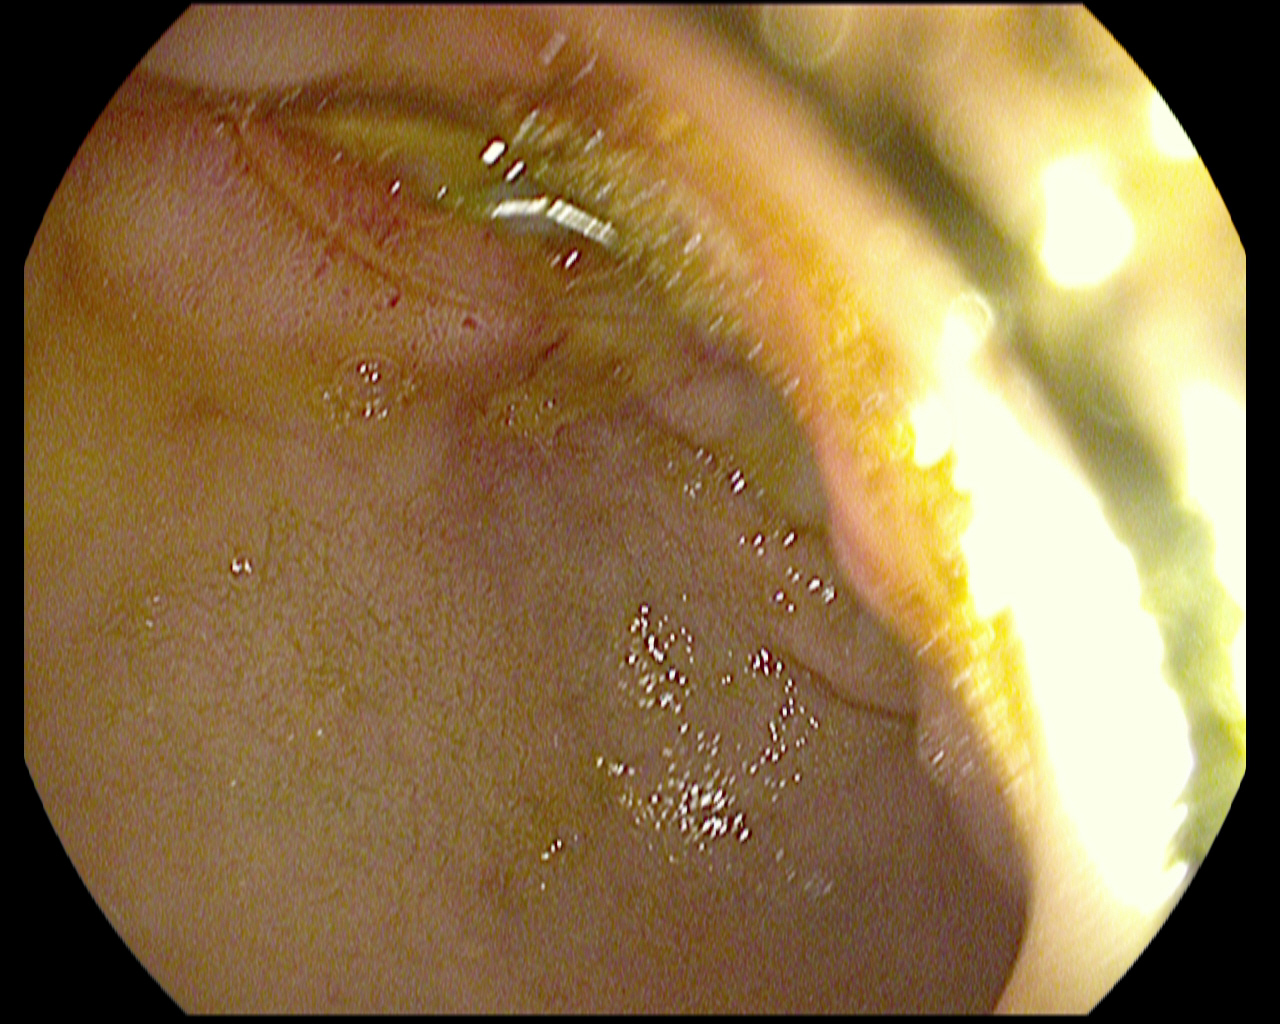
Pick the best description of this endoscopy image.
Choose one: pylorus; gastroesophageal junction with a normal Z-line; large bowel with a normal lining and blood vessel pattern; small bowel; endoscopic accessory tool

small bowel